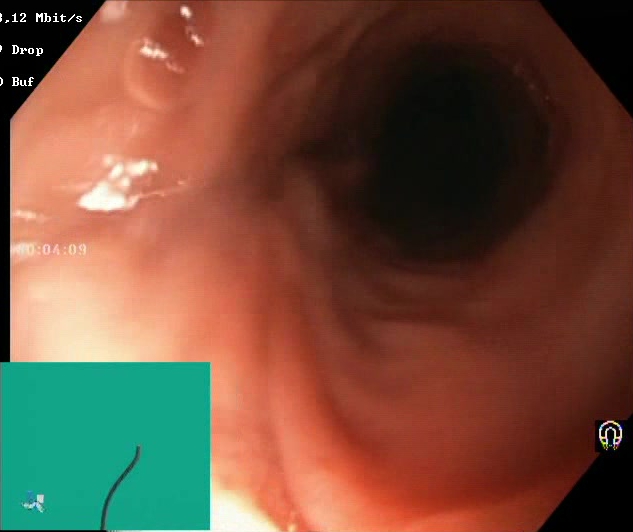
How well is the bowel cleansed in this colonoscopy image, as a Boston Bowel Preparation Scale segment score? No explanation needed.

Boston Bowel Preparation Scale score 2–3 (adequate preparation)